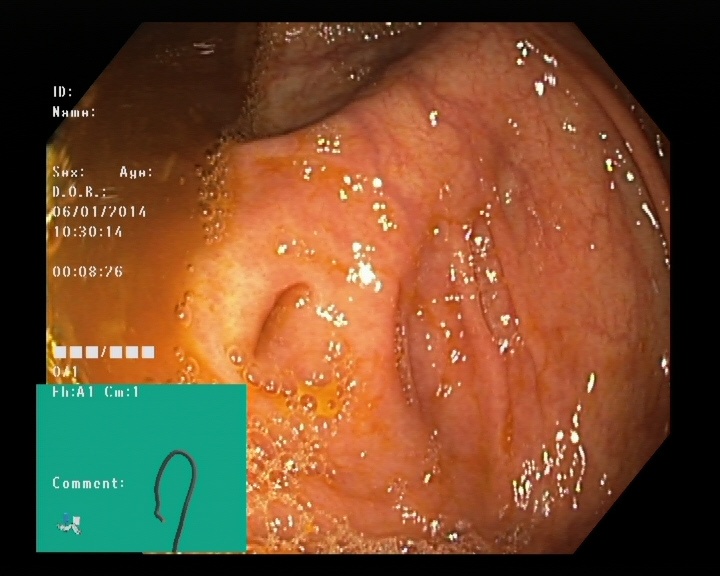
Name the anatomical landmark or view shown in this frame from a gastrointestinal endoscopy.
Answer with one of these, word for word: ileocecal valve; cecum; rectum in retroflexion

cecum